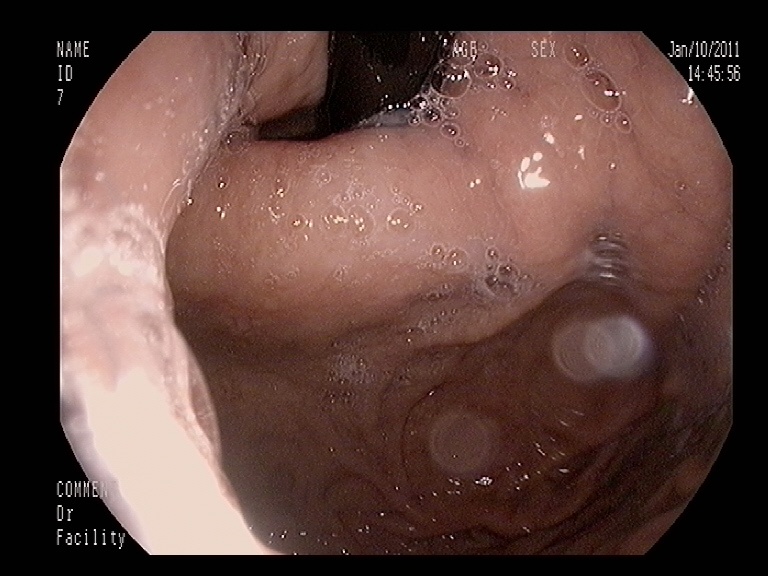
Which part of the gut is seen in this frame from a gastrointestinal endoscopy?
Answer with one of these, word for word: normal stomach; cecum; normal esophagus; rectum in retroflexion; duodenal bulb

normal stomach